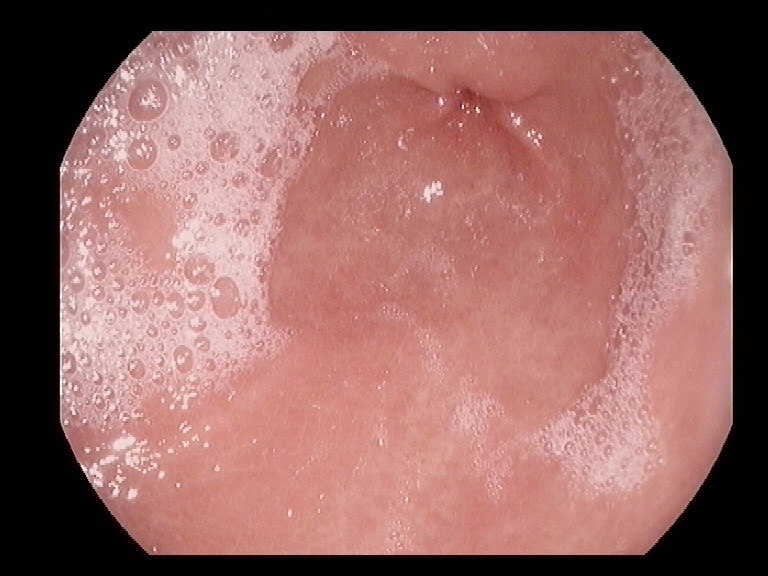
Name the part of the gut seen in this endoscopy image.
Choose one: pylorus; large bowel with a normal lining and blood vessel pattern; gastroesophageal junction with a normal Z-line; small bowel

pylorus